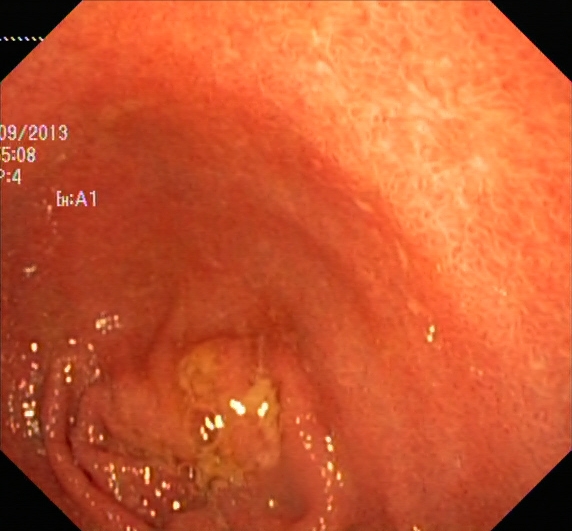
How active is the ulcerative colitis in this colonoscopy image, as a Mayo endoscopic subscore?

ulcerative colitis, Mayo endoscopic subscore 2